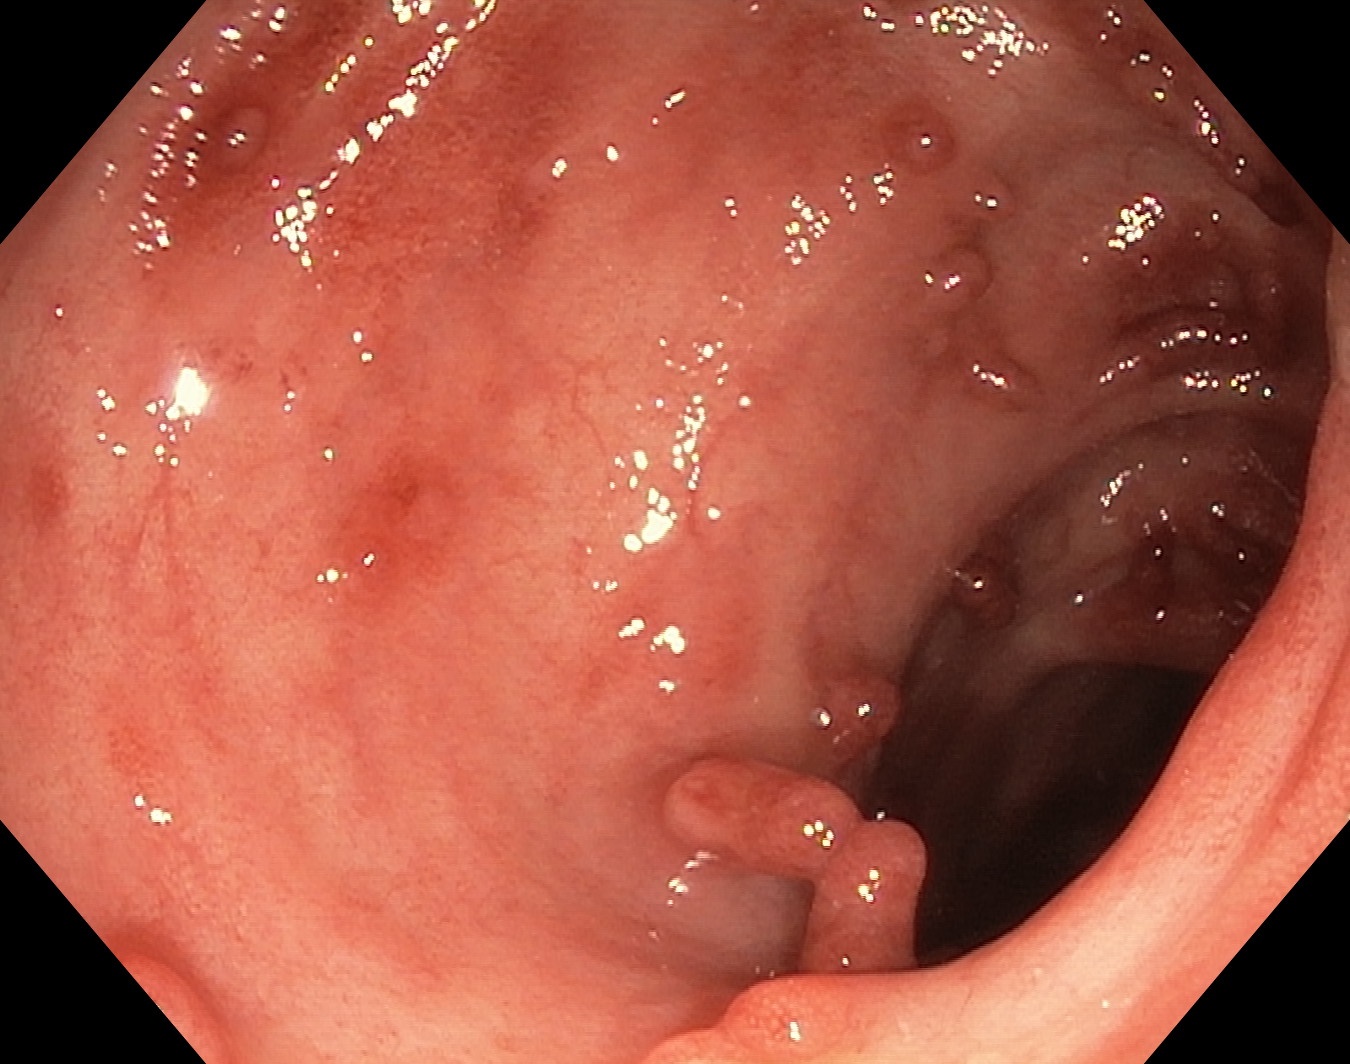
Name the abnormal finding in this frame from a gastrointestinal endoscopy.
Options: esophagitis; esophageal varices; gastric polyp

gastric polyp